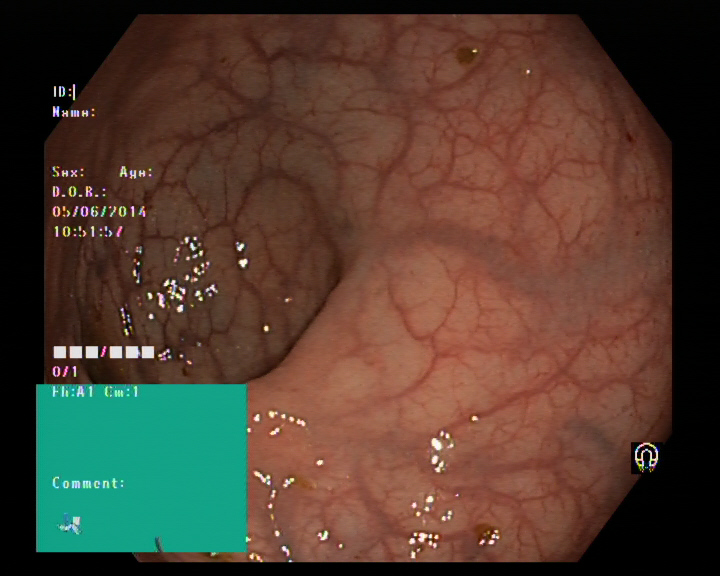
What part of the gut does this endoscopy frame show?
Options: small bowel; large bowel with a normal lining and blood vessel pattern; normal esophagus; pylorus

large bowel with a normal lining and blood vessel pattern